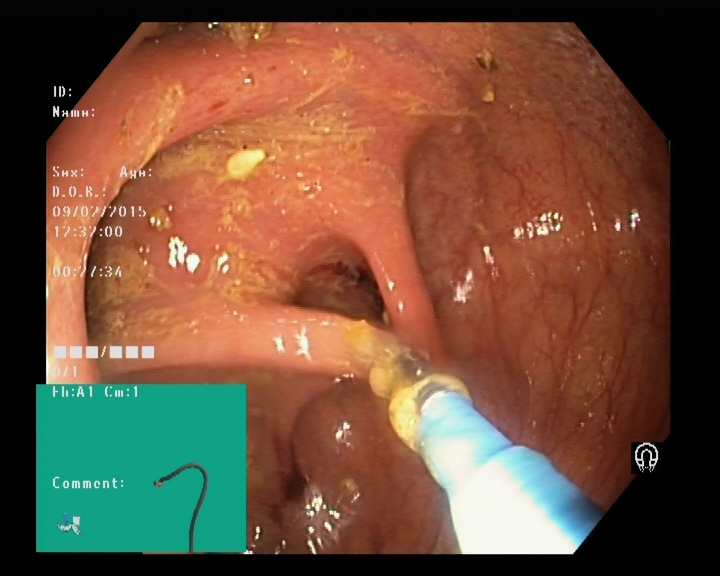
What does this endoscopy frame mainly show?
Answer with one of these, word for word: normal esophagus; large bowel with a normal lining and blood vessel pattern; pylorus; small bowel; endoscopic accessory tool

endoscopic accessory tool